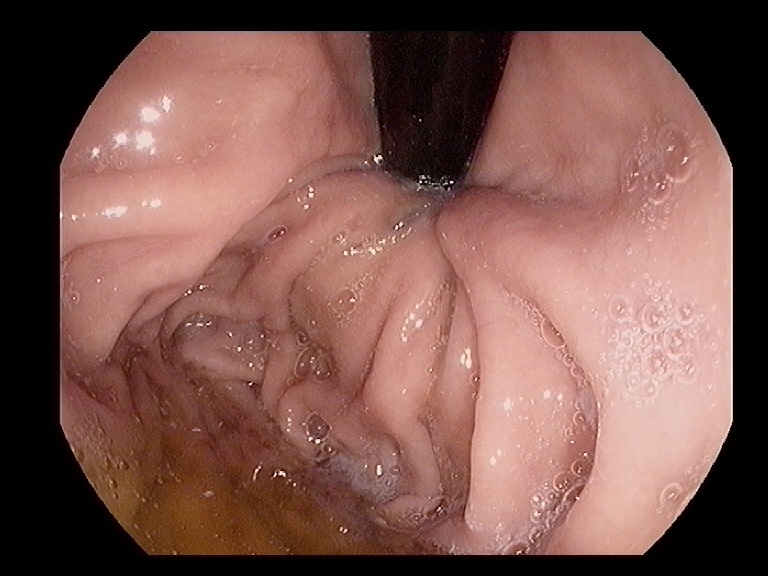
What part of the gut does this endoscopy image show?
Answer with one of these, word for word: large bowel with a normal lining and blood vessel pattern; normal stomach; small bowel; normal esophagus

normal stomach